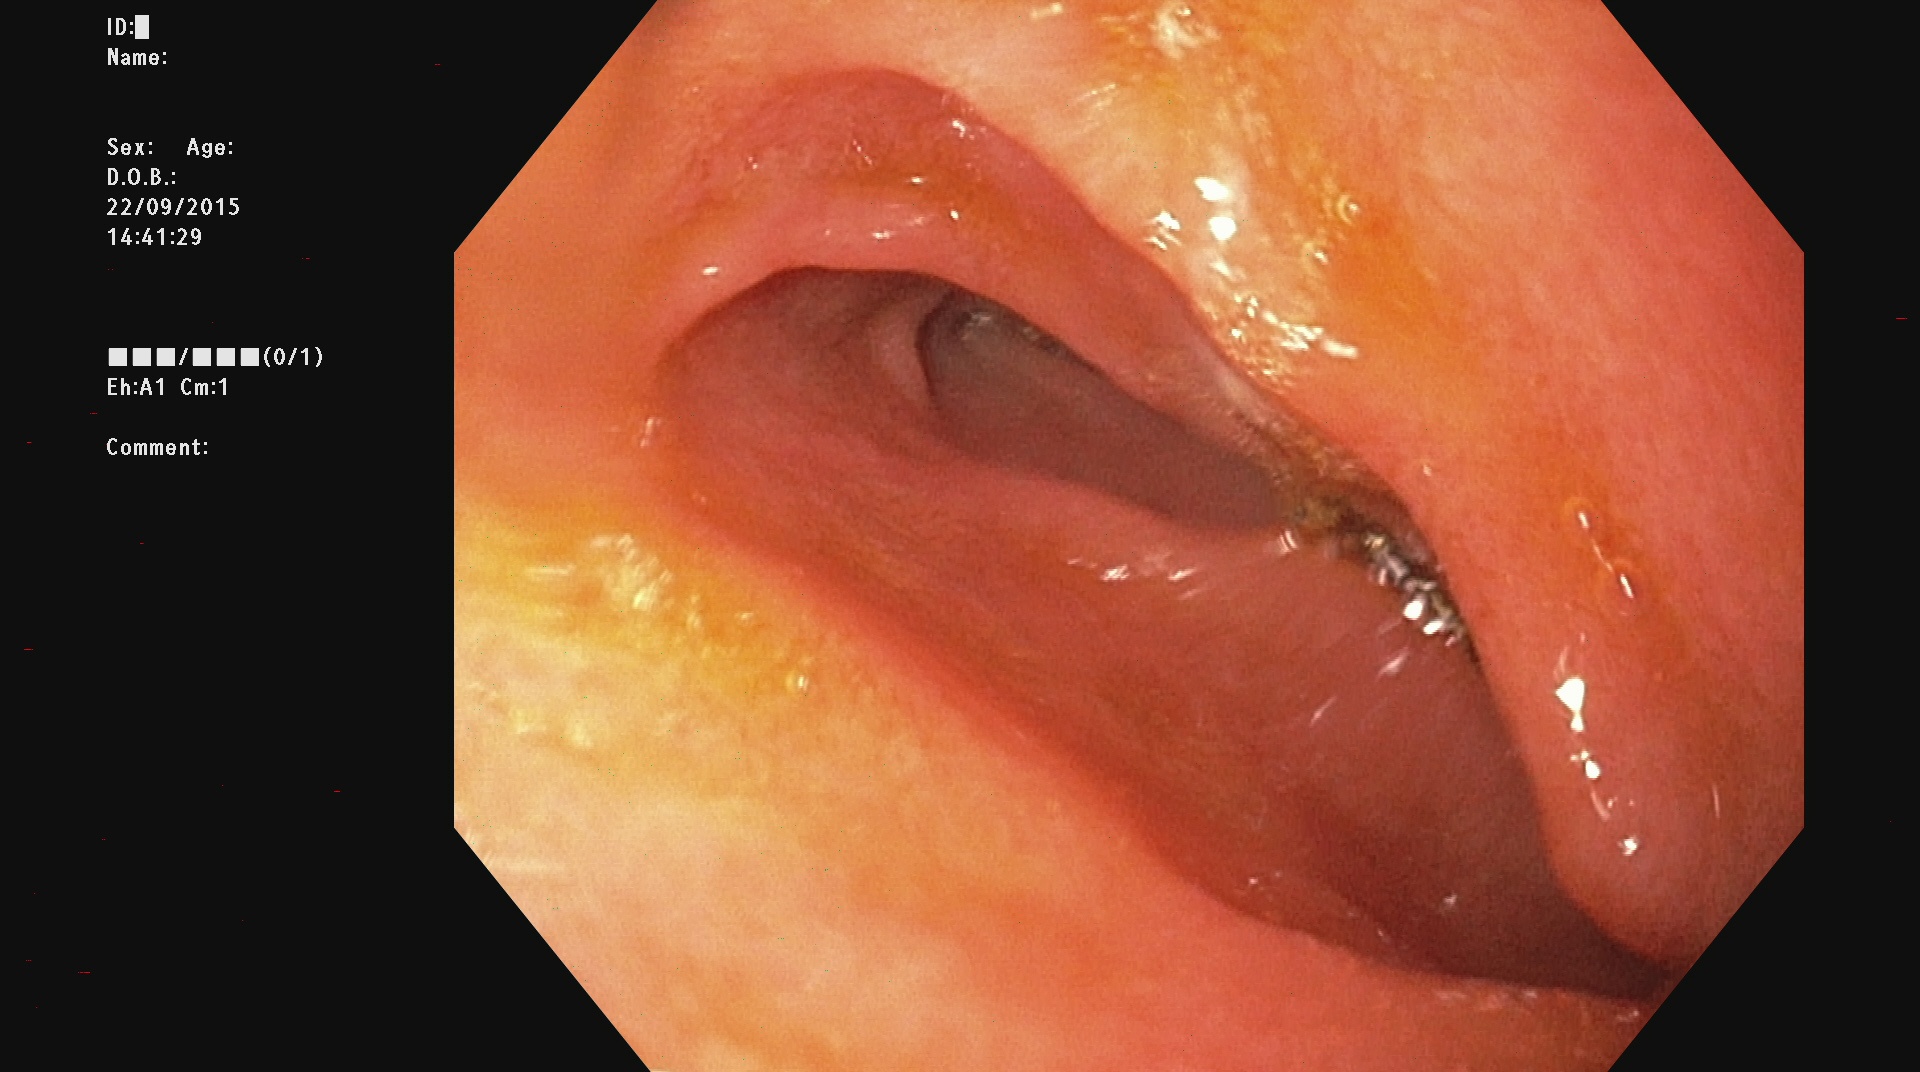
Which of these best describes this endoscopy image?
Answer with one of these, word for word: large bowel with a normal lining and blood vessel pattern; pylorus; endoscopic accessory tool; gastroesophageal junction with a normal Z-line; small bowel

small bowel